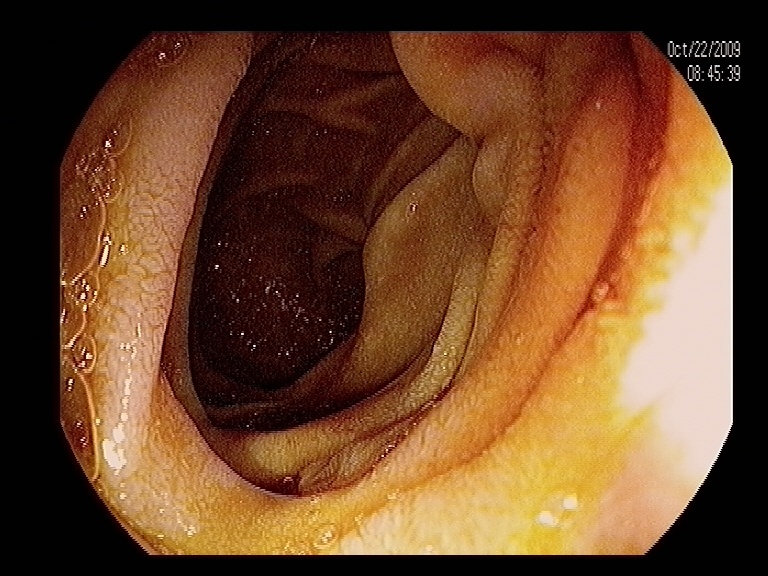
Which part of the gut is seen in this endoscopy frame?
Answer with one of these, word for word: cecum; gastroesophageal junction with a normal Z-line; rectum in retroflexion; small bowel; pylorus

small bowel